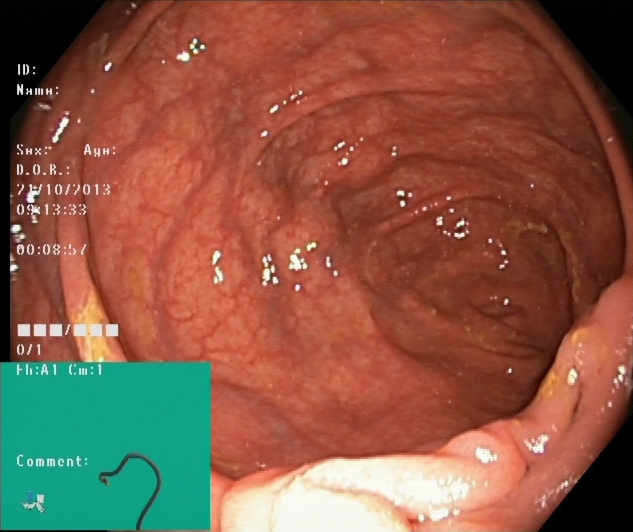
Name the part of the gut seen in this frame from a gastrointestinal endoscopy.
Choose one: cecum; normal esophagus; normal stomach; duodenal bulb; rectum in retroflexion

cecum